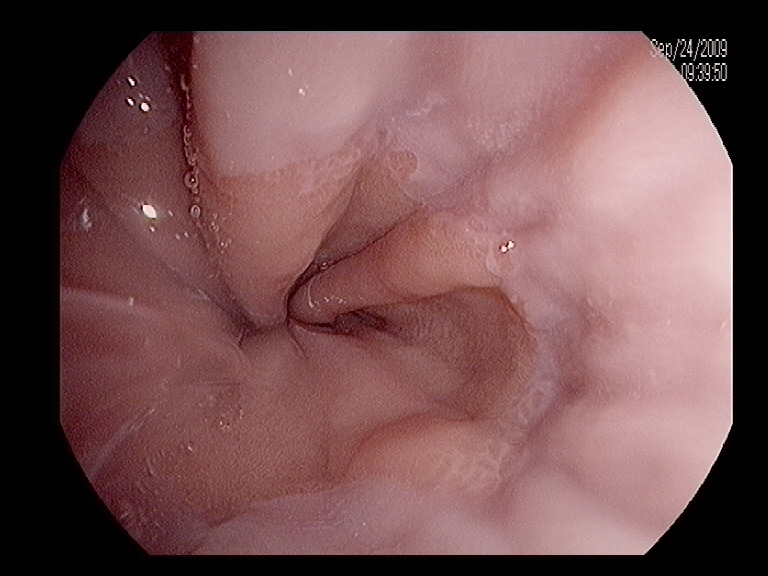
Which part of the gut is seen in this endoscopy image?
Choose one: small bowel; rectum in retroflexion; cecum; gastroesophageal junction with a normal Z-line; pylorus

gastroesophageal junction with a normal Z-line